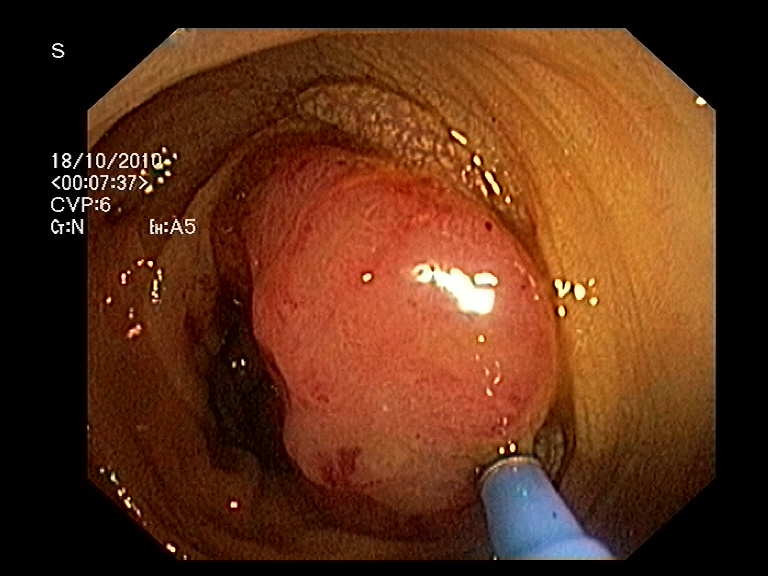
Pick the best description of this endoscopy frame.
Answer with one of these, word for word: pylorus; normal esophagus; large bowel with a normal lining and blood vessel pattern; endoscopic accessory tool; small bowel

endoscopic accessory tool